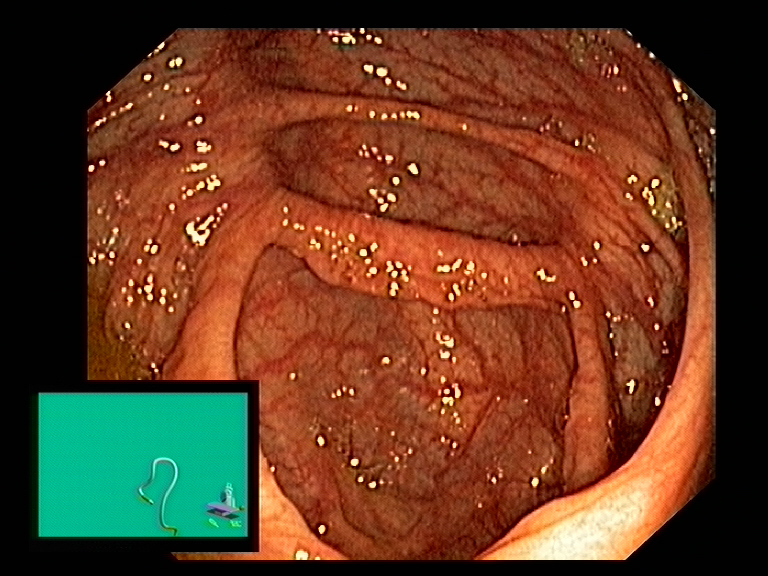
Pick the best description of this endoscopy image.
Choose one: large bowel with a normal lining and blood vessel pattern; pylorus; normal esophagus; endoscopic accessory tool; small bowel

large bowel with a normal lining and blood vessel pattern